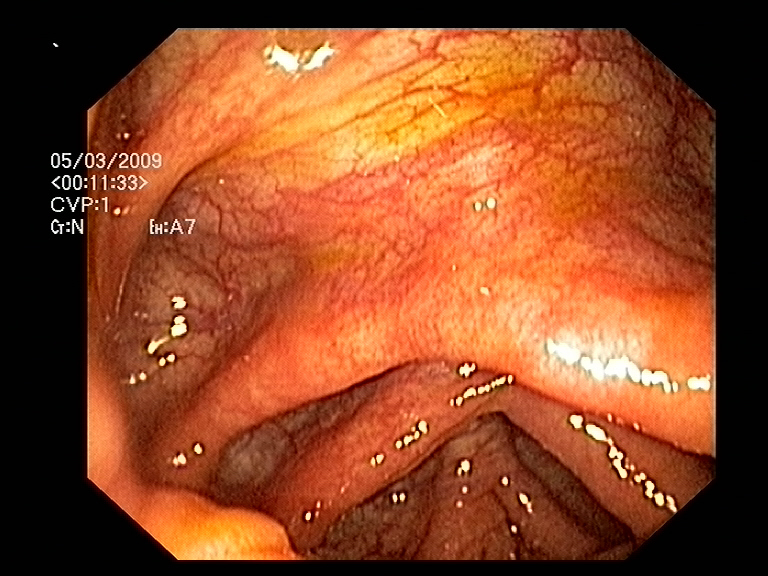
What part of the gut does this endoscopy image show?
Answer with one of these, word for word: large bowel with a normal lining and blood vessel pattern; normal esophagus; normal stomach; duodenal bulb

large bowel with a normal lining and blood vessel pattern